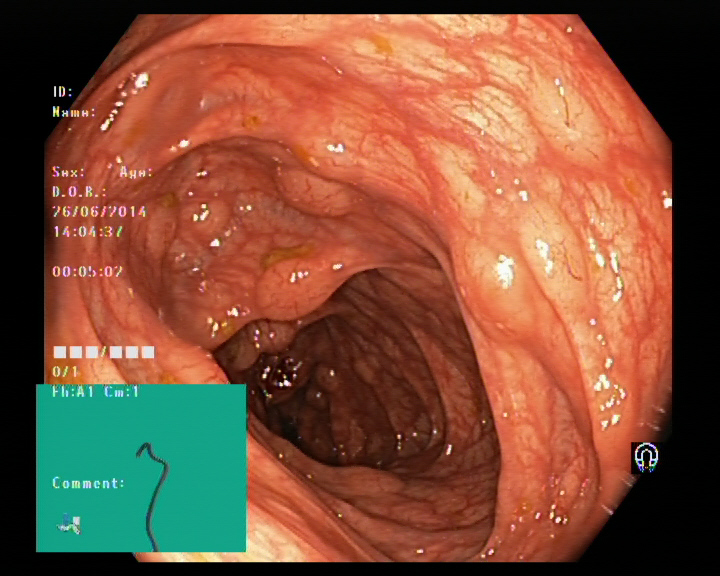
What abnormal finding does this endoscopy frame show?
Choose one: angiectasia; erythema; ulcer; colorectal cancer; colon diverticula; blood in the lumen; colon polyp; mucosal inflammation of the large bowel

colon polyp